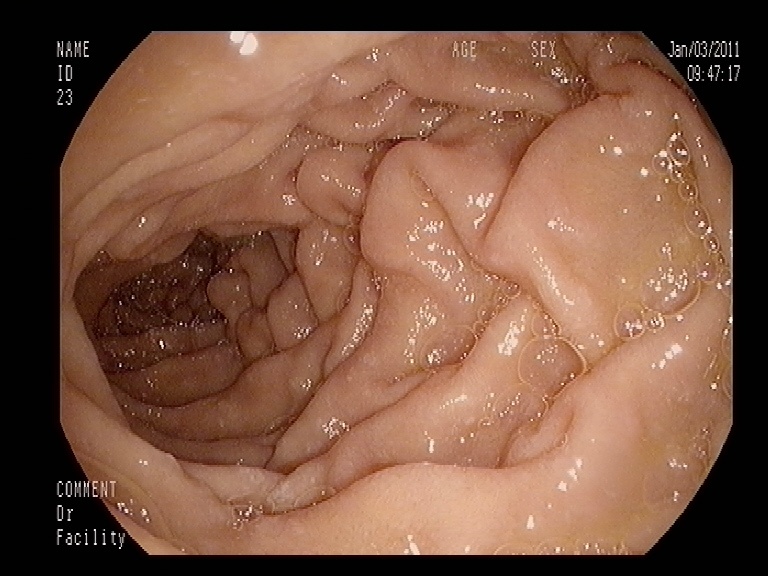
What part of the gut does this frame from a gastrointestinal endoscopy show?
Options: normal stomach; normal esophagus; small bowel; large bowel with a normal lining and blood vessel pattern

small bowel